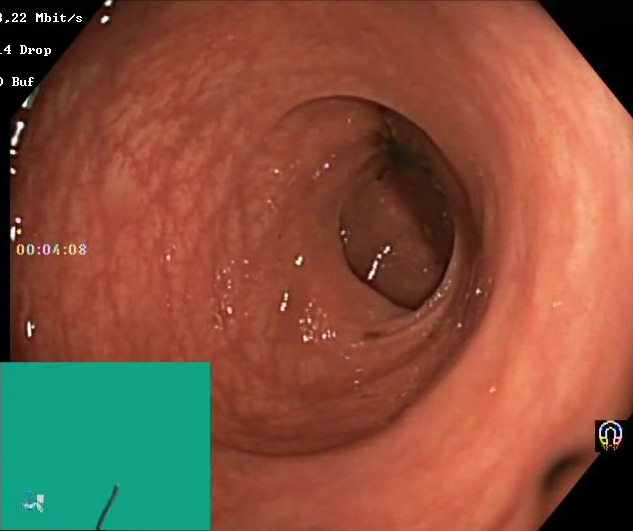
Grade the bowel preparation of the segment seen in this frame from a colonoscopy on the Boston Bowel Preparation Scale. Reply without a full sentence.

Boston Bowel Preparation Scale score 0–1 (inadequate preparation)